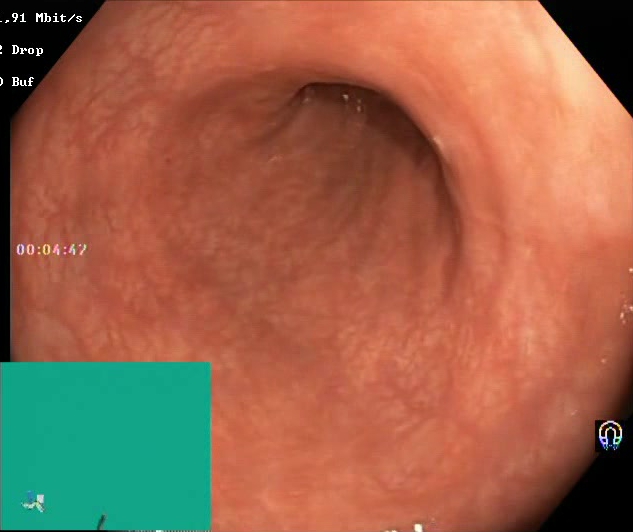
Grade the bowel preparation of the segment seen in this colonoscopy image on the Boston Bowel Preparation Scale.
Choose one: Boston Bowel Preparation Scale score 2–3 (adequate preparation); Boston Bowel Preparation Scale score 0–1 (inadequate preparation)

Boston Bowel Preparation Scale score 2–3 (adequate preparation)